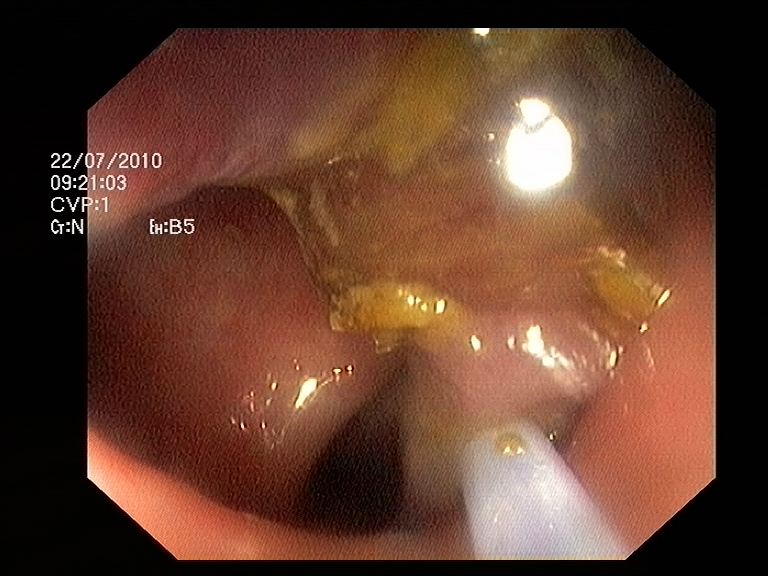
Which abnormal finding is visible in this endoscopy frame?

colorectal cancer